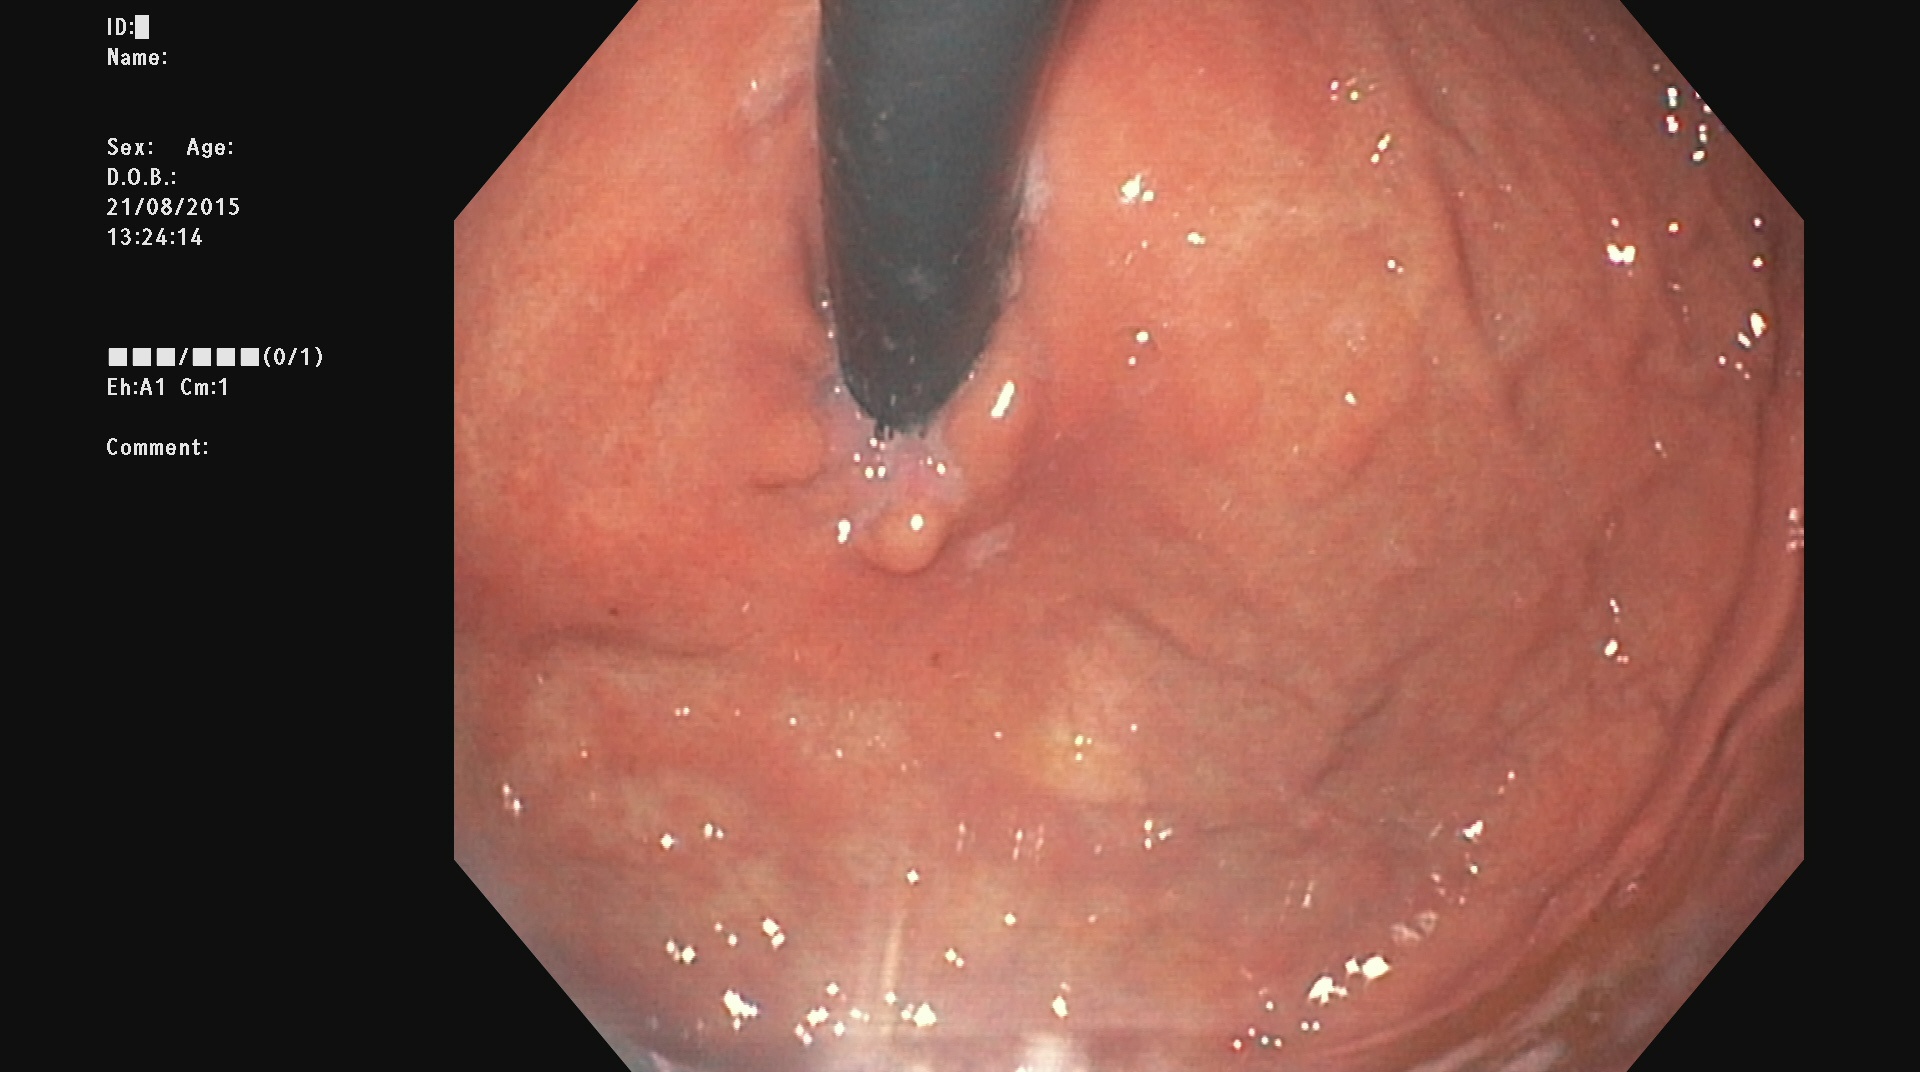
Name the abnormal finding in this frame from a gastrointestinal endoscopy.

gastric polyp